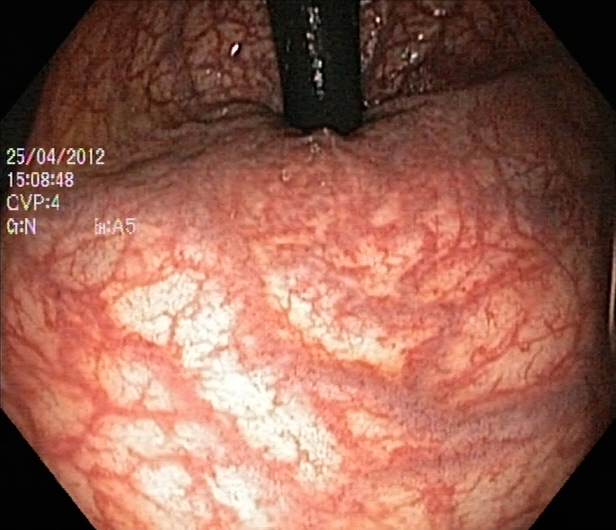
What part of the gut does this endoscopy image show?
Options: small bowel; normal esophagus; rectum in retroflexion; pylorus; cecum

rectum in retroflexion